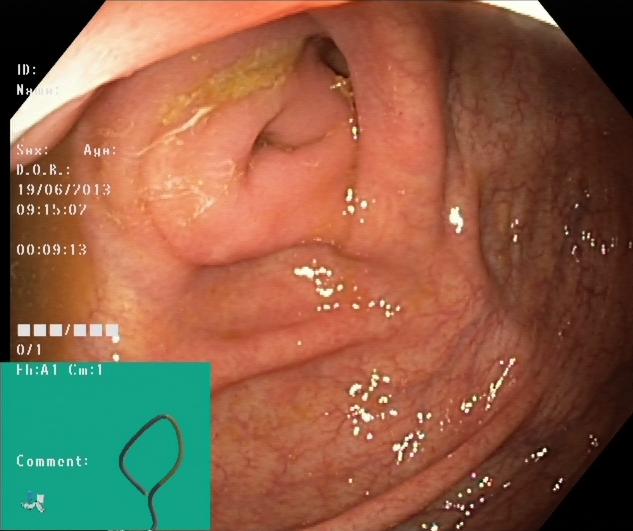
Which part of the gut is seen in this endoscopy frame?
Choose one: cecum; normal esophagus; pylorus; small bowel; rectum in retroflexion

cecum